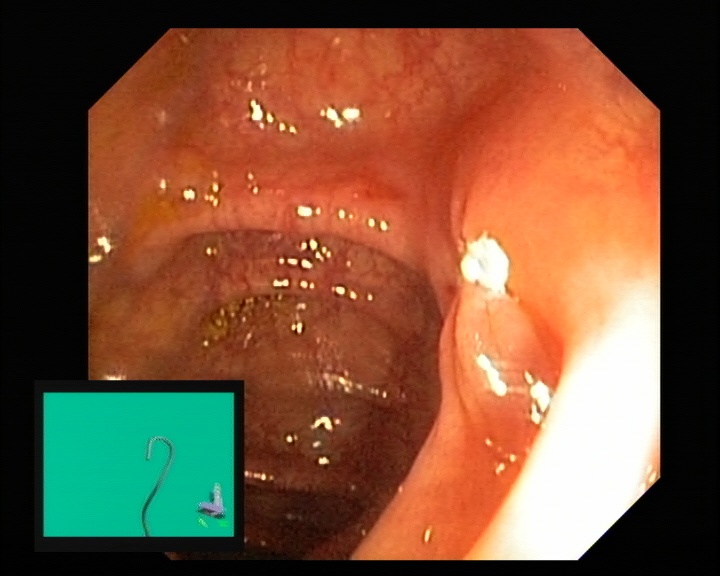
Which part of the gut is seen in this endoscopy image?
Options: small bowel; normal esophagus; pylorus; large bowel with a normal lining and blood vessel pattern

large bowel with a normal lining and blood vessel pattern